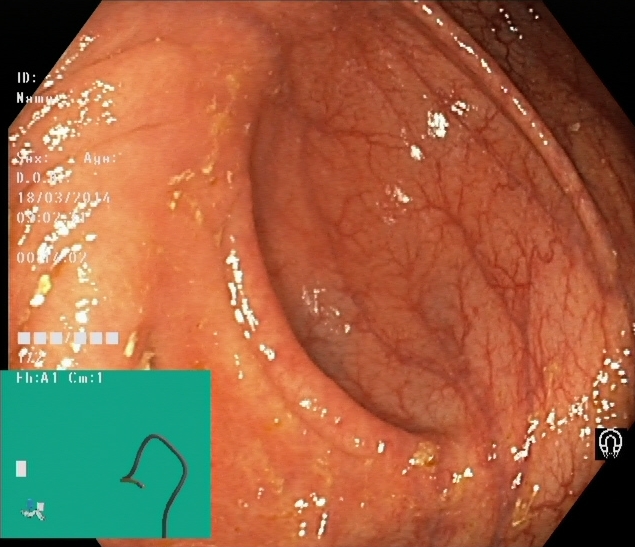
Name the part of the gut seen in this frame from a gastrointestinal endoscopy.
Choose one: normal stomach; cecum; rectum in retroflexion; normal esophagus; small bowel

cecum